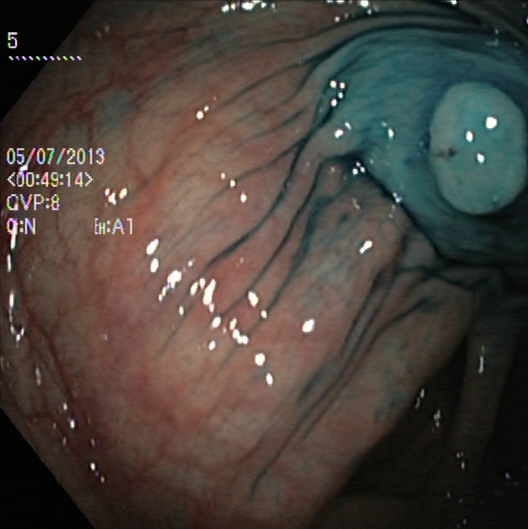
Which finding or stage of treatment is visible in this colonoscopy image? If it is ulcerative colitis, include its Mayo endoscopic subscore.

dyed and lifted polyp (pre-resection)